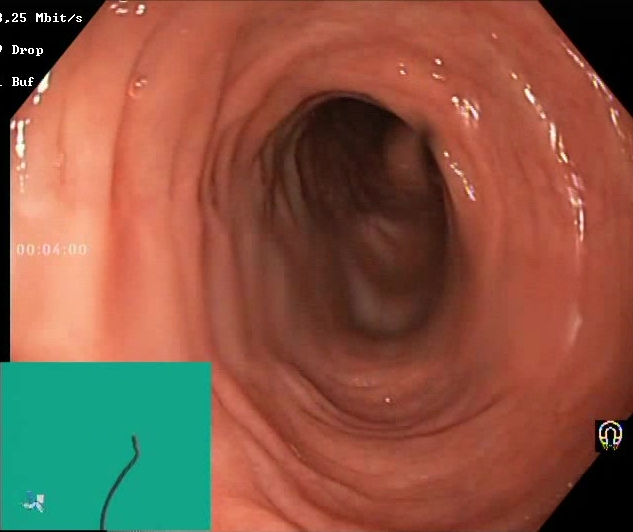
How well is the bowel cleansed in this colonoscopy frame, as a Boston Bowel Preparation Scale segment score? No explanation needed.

Boston Bowel Preparation Scale score 2–3 (adequate preparation)